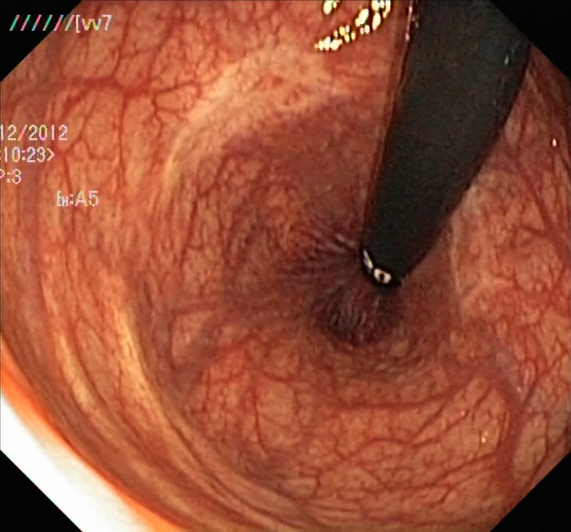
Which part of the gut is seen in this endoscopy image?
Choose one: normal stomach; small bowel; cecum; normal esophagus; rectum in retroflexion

rectum in retroflexion